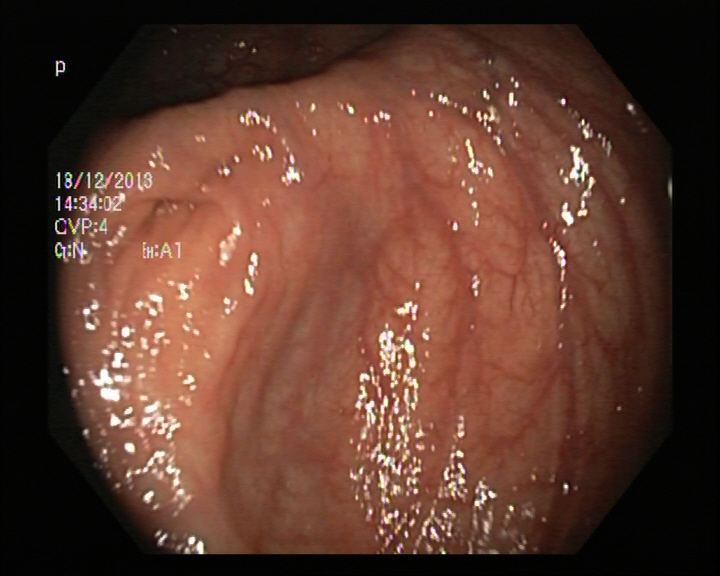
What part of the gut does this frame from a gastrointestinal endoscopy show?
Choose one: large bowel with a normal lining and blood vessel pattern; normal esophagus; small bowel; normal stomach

large bowel with a normal lining and blood vessel pattern